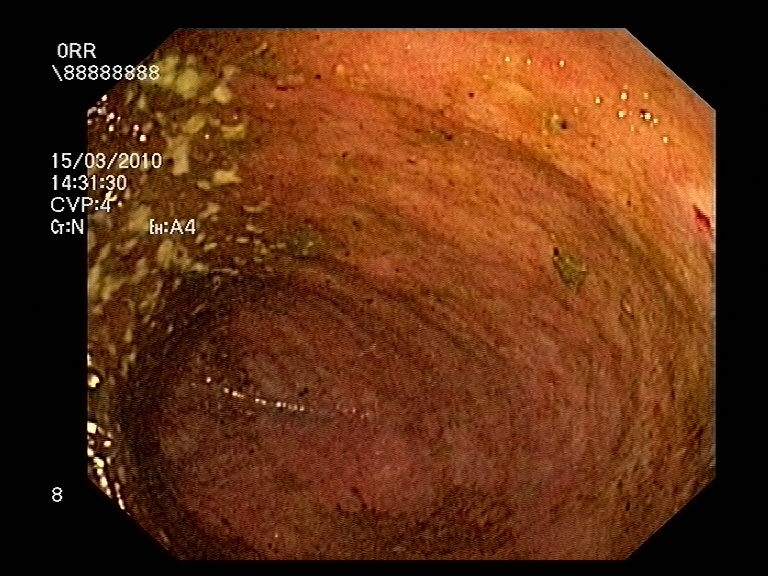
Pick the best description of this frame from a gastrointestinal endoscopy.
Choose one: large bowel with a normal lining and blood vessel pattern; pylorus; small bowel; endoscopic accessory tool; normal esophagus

large bowel with a normal lining and blood vessel pattern